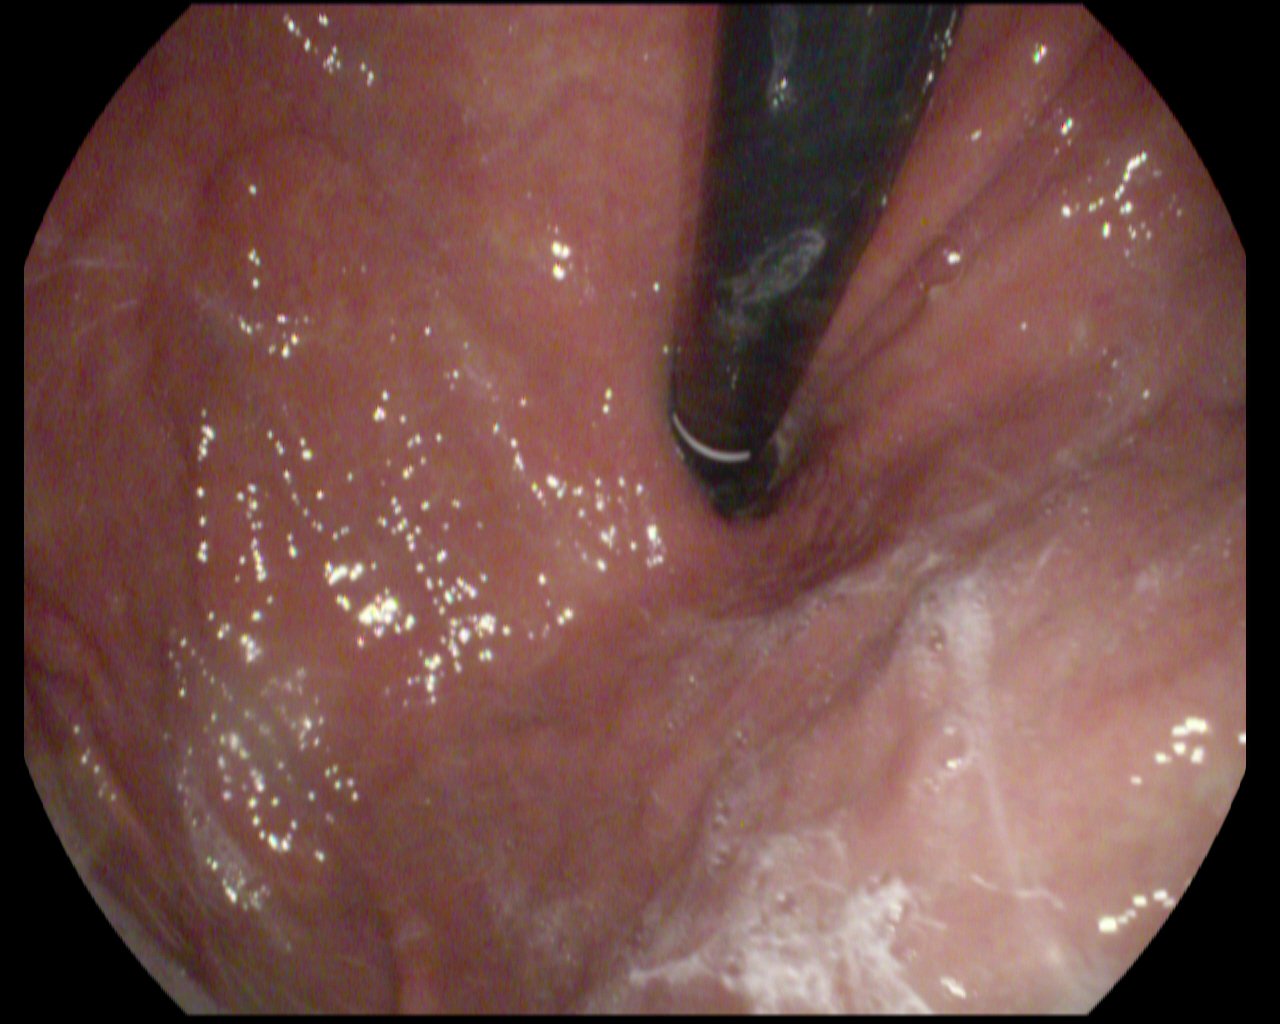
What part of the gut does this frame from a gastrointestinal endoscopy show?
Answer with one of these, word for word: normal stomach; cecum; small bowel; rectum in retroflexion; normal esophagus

normal stomach